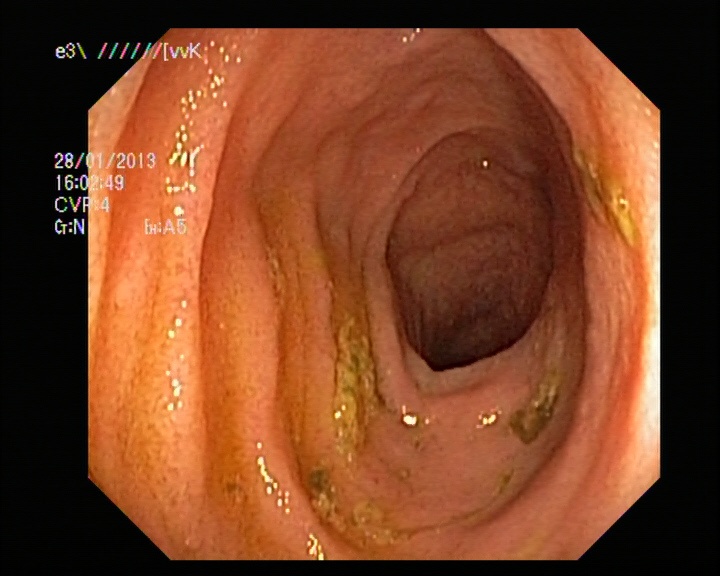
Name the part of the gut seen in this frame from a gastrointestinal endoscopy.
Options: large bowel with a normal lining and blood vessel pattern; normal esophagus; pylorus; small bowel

large bowel with a normal lining and blood vessel pattern